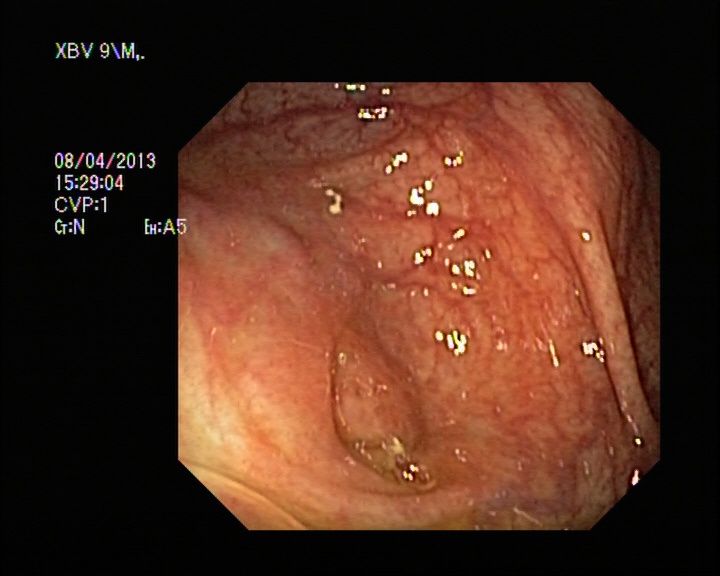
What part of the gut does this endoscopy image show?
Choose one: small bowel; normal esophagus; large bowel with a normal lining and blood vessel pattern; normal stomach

large bowel with a normal lining and blood vessel pattern